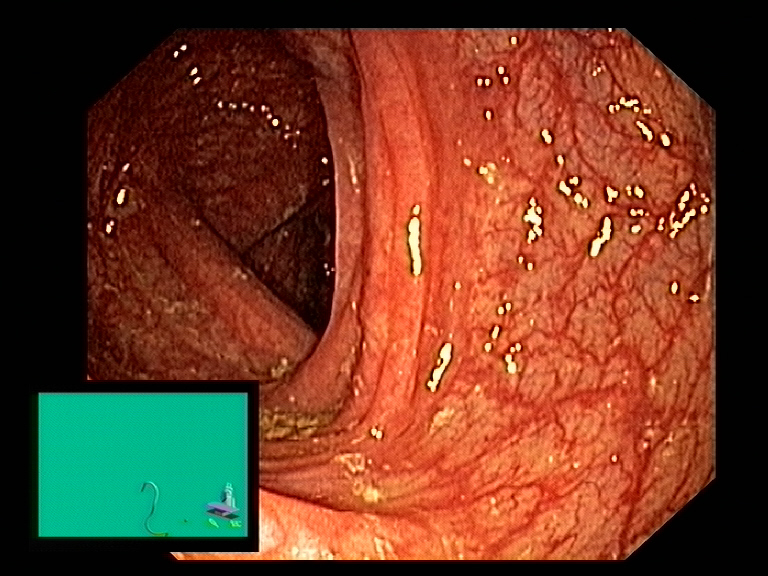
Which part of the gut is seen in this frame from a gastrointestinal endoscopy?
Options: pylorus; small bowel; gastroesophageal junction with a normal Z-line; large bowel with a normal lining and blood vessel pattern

large bowel with a normal lining and blood vessel pattern